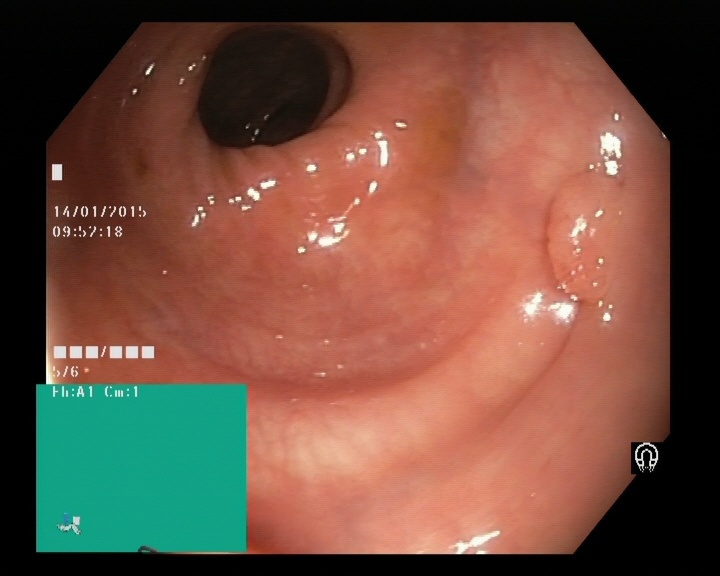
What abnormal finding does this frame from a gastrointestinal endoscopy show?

colon polyp